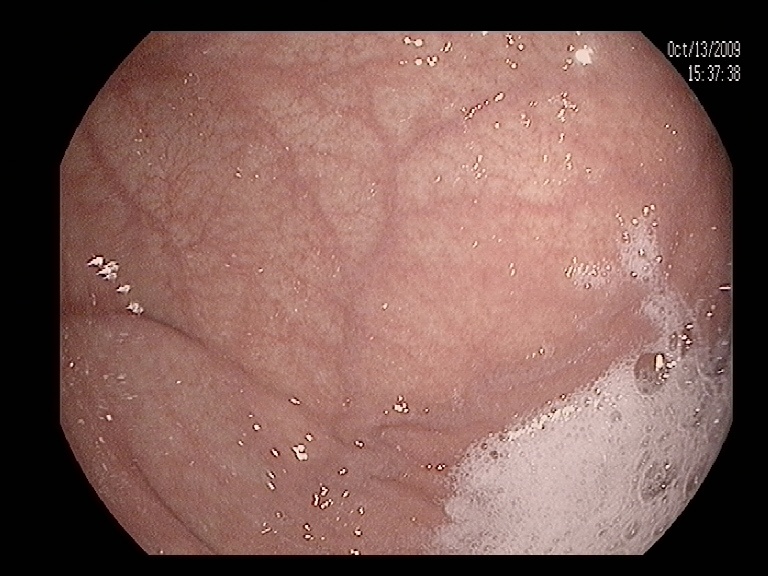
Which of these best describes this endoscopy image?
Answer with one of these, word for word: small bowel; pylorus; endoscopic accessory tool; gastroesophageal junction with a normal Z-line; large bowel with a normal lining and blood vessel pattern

large bowel with a normal lining and blood vessel pattern